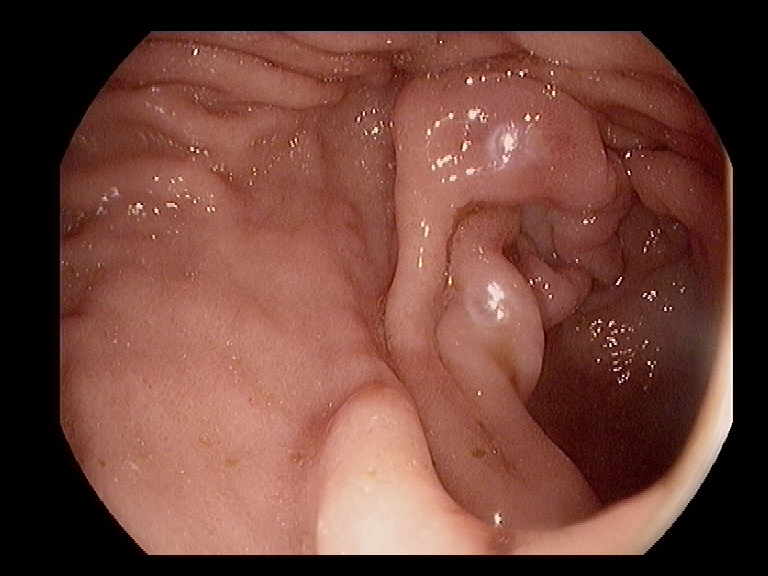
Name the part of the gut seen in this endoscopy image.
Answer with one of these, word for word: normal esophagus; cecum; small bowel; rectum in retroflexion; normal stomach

normal stomach